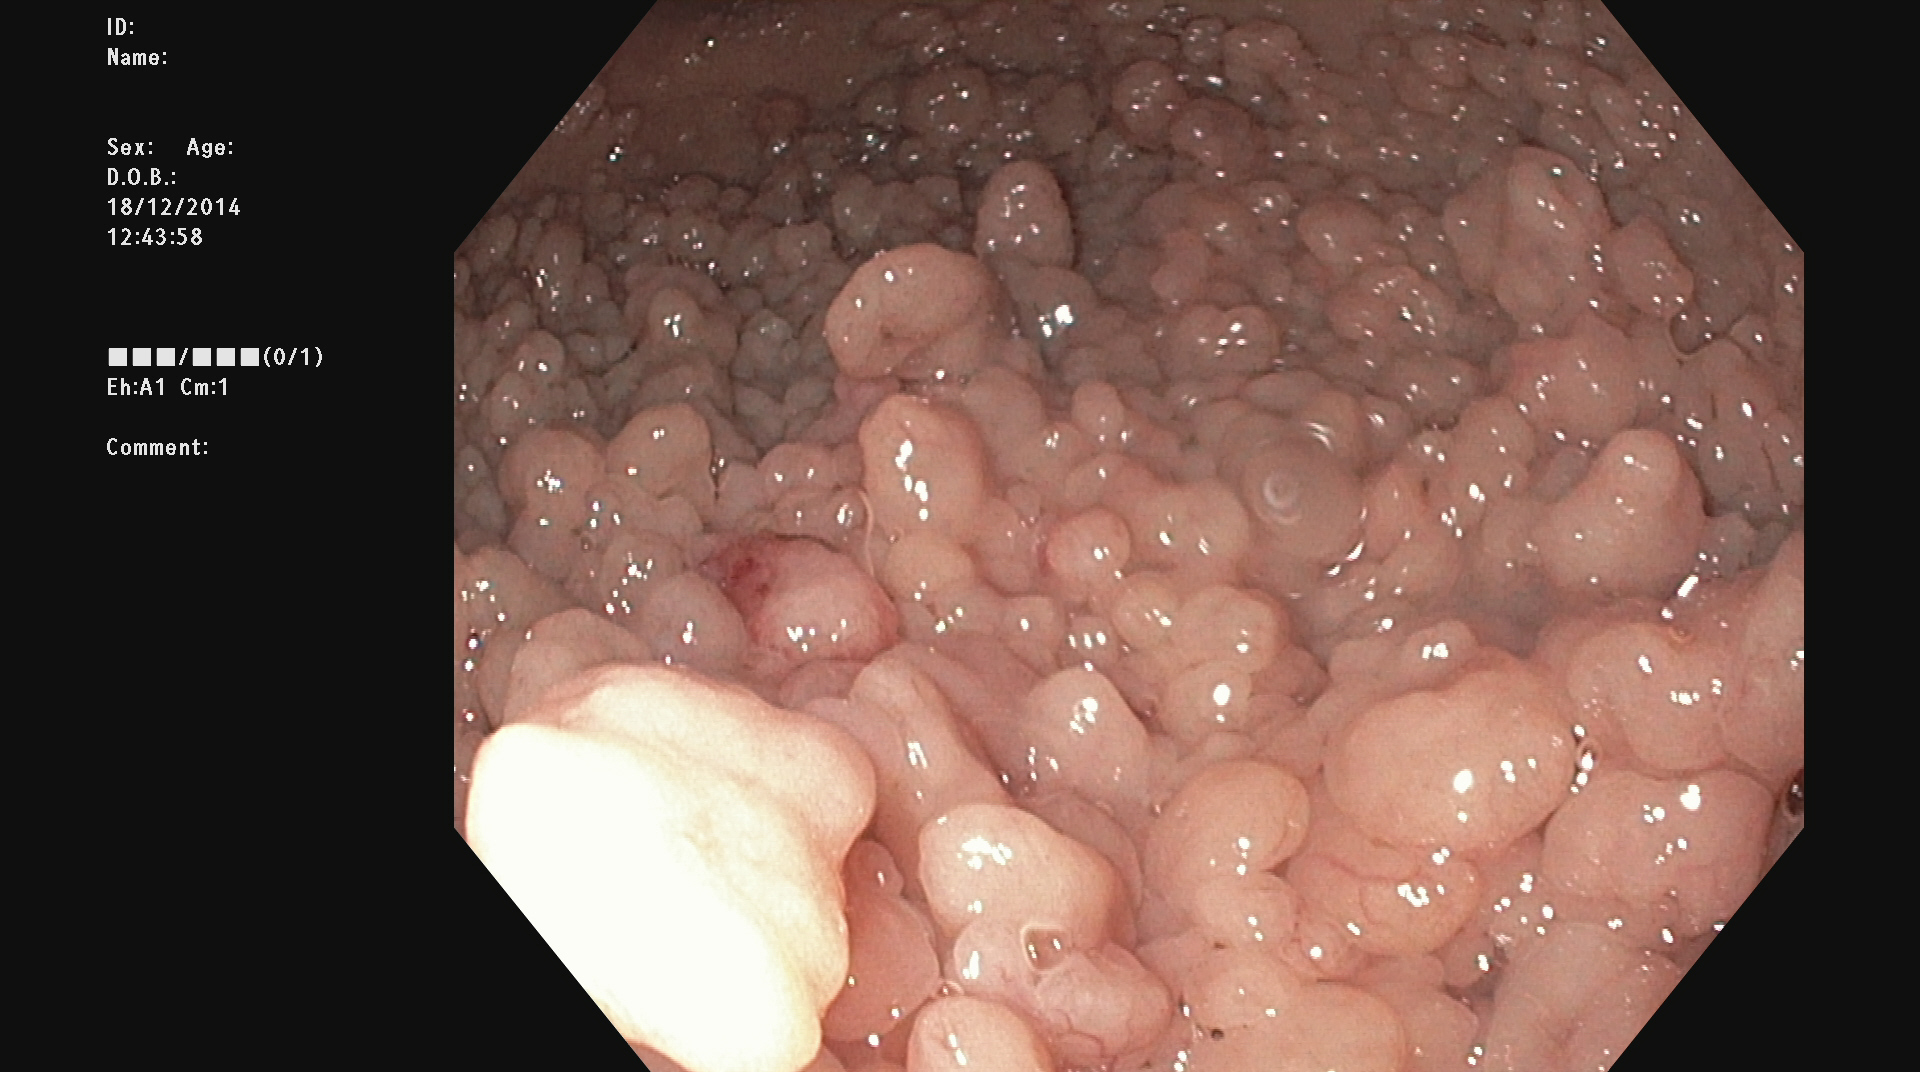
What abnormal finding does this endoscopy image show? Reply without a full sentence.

gastric polyp